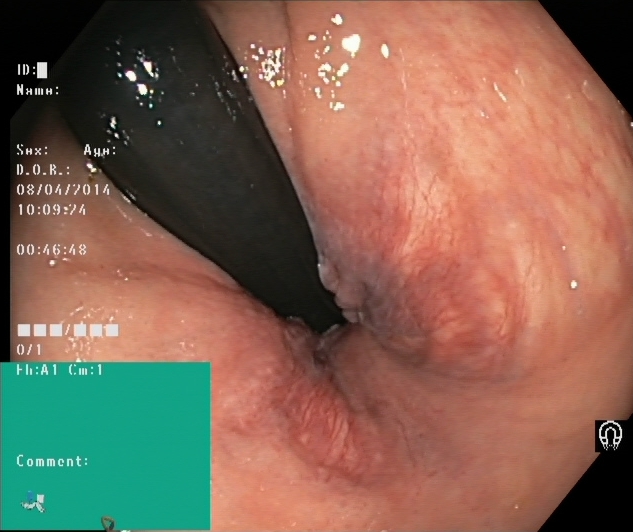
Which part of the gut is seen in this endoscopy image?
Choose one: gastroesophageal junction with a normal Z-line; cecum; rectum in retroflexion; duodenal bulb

rectum in retroflexion